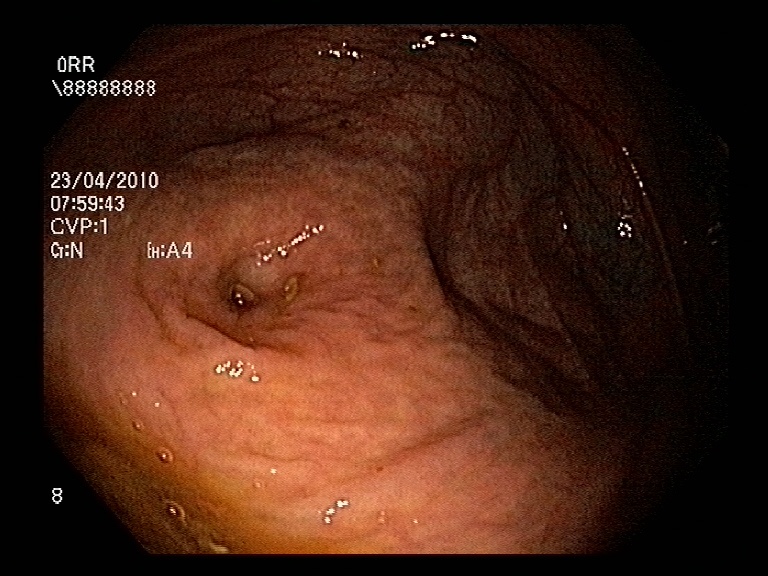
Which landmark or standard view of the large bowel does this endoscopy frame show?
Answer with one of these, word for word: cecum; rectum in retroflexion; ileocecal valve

cecum